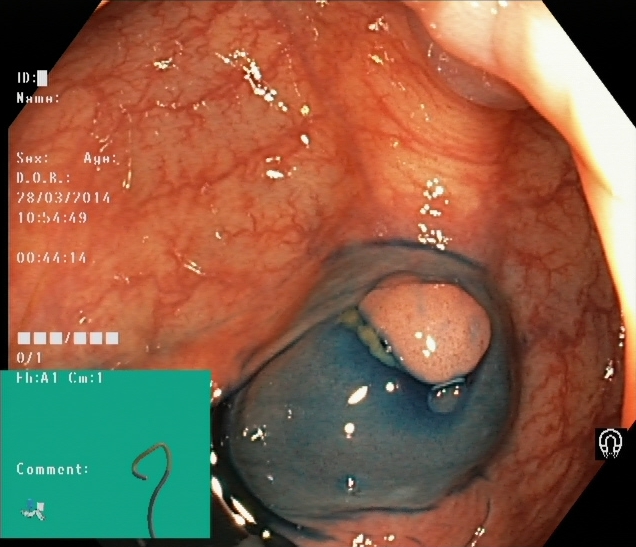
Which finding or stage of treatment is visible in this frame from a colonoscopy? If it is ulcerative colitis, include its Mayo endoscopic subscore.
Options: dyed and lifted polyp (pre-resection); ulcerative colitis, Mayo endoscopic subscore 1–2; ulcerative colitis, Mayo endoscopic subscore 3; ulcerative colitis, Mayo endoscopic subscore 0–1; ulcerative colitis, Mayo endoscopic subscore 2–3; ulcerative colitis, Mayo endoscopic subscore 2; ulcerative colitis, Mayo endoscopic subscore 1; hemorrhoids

dyed and lifted polyp (pre-resection)